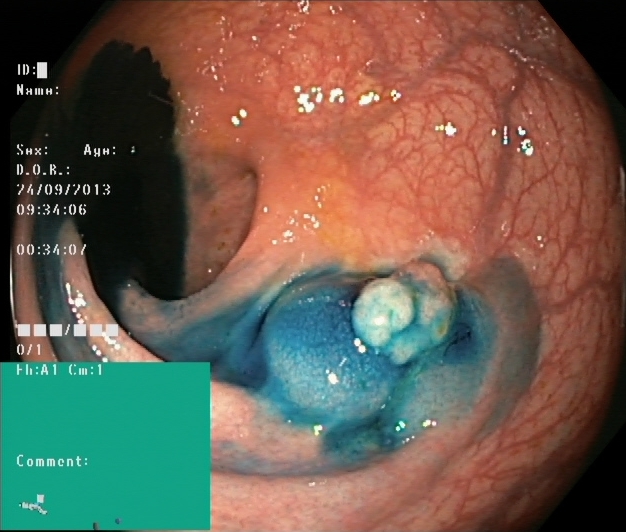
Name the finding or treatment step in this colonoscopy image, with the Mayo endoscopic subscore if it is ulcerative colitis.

dyed and lifted polyp (pre-resection)